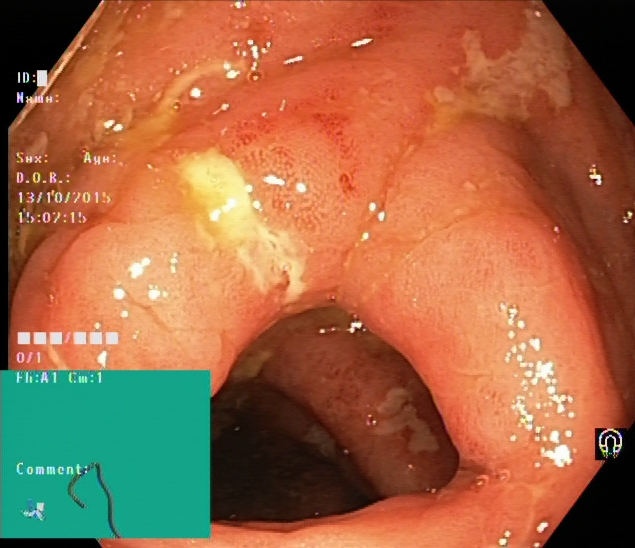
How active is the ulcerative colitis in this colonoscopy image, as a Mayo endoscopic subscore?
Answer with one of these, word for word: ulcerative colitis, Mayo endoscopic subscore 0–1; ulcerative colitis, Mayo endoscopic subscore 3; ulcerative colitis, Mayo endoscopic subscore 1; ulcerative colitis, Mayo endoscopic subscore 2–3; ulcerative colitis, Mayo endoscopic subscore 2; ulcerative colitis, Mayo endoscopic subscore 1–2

ulcerative colitis, Mayo endoscopic subscore 2–3